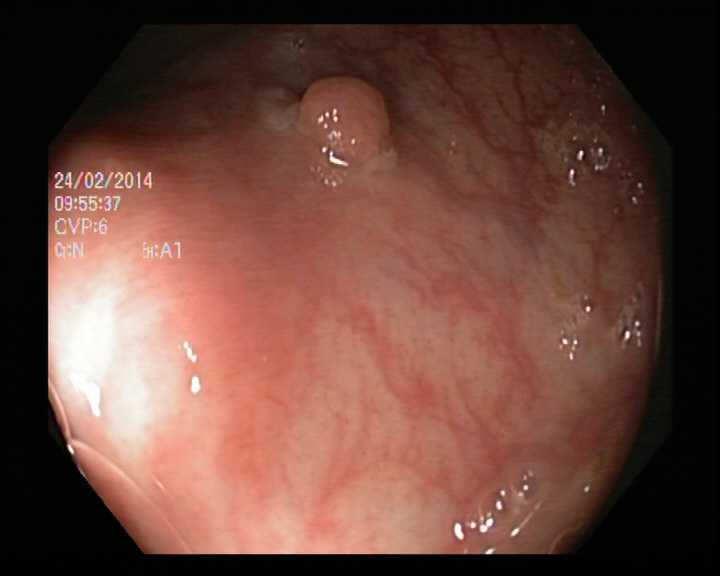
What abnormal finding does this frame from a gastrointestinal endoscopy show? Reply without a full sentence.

colon polyp